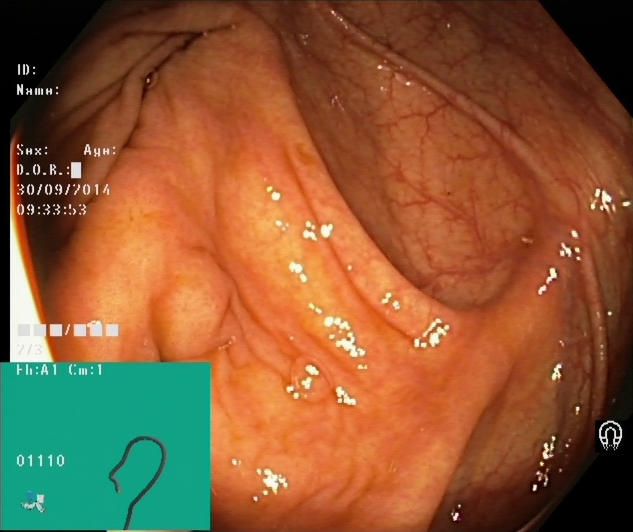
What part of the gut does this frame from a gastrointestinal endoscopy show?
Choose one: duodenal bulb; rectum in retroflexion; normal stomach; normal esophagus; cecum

cecum